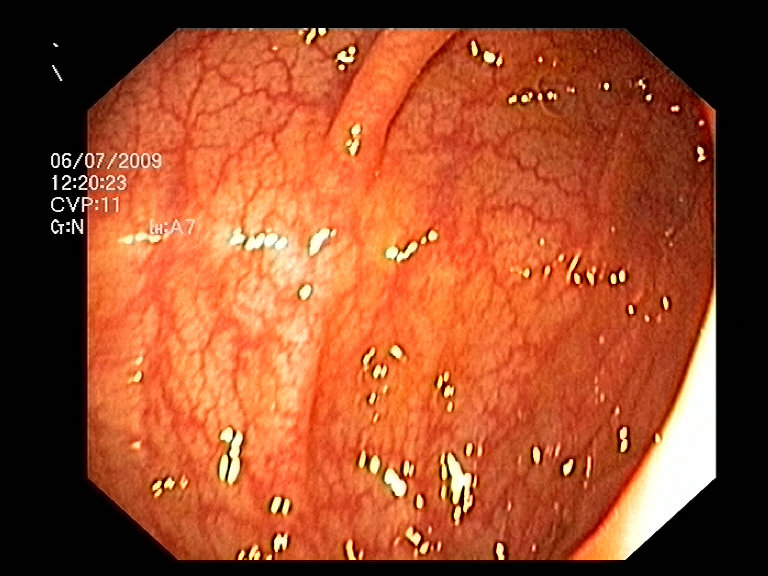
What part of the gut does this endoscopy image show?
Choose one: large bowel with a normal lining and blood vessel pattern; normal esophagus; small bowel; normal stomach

large bowel with a normal lining and blood vessel pattern